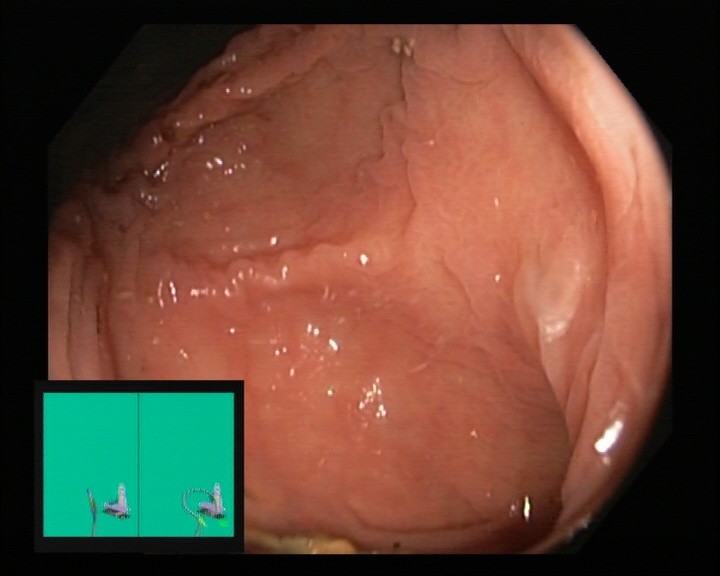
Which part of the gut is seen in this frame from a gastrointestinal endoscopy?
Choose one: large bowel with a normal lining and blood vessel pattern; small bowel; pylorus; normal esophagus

large bowel with a normal lining and blood vessel pattern